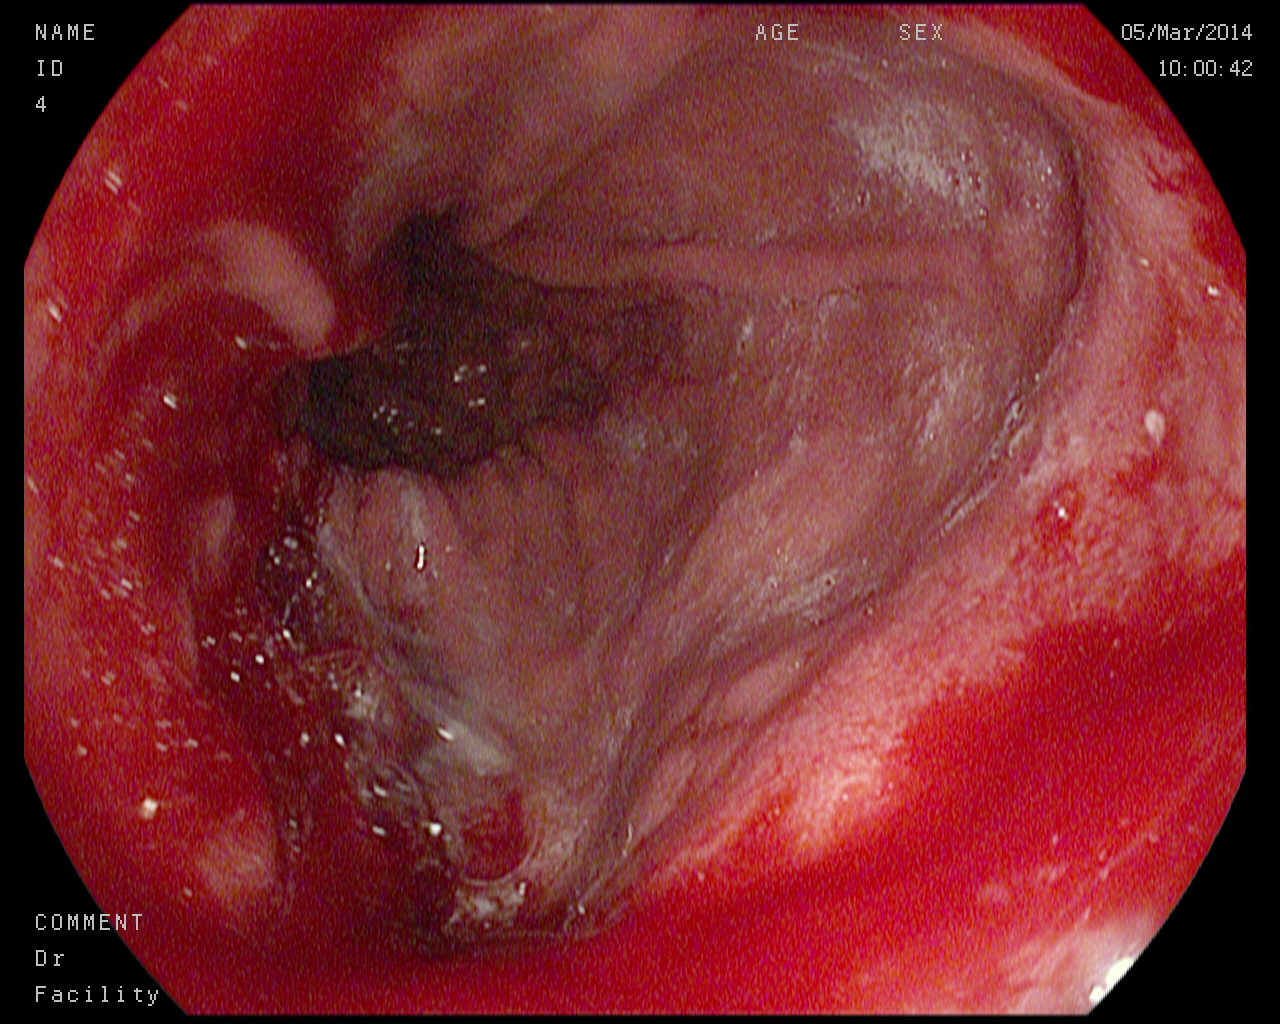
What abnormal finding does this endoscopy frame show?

blood in the lumen